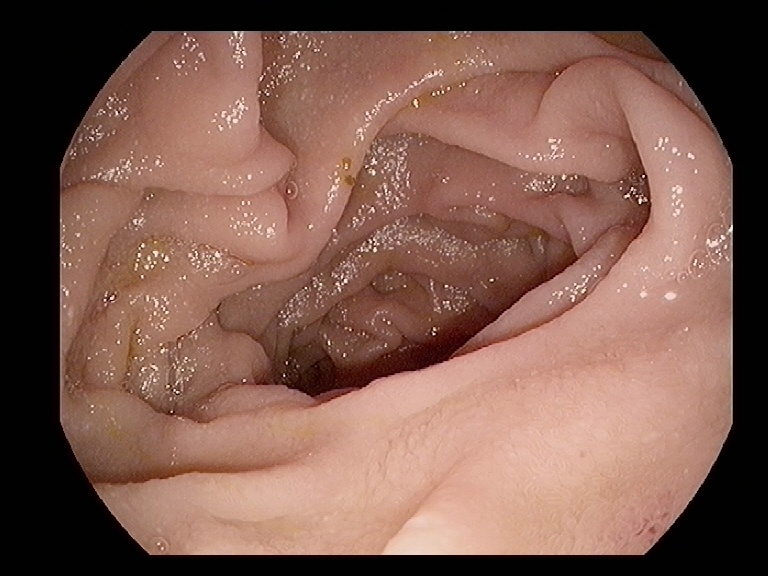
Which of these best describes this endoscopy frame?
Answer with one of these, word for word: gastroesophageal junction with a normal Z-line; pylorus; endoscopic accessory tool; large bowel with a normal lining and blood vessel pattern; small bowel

small bowel